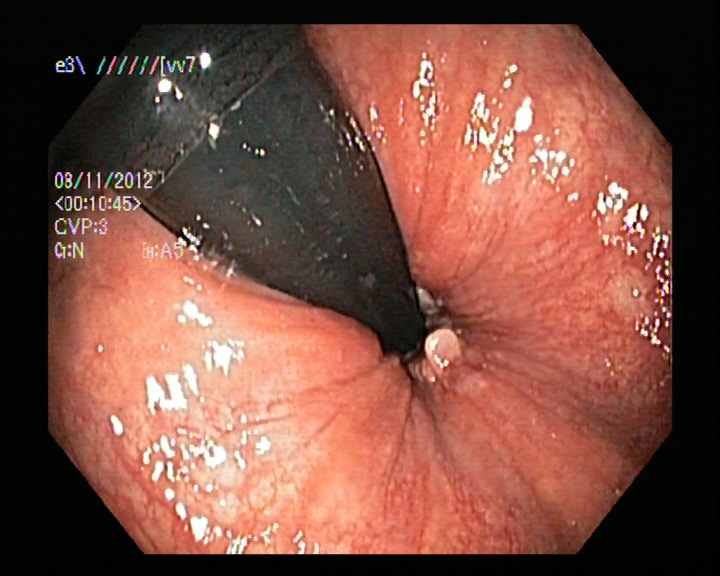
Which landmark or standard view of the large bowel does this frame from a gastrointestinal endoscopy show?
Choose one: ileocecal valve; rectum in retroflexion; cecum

rectum in retroflexion